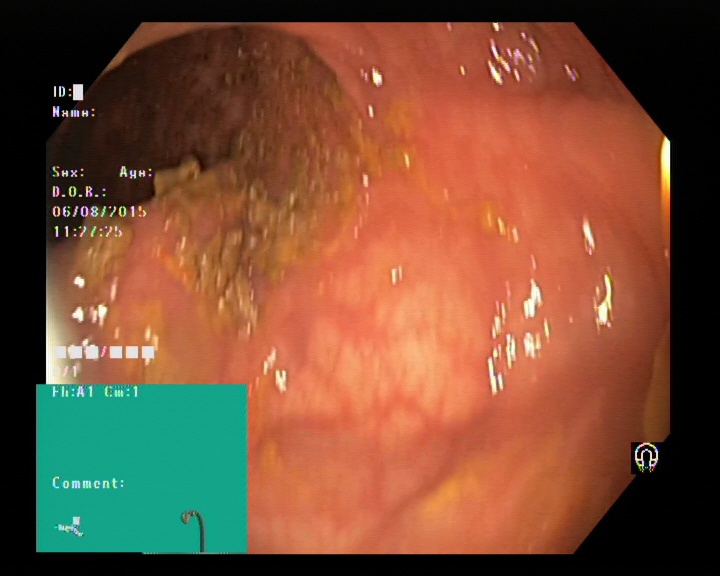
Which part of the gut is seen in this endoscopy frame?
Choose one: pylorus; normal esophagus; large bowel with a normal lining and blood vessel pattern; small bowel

large bowel with a normal lining and blood vessel pattern